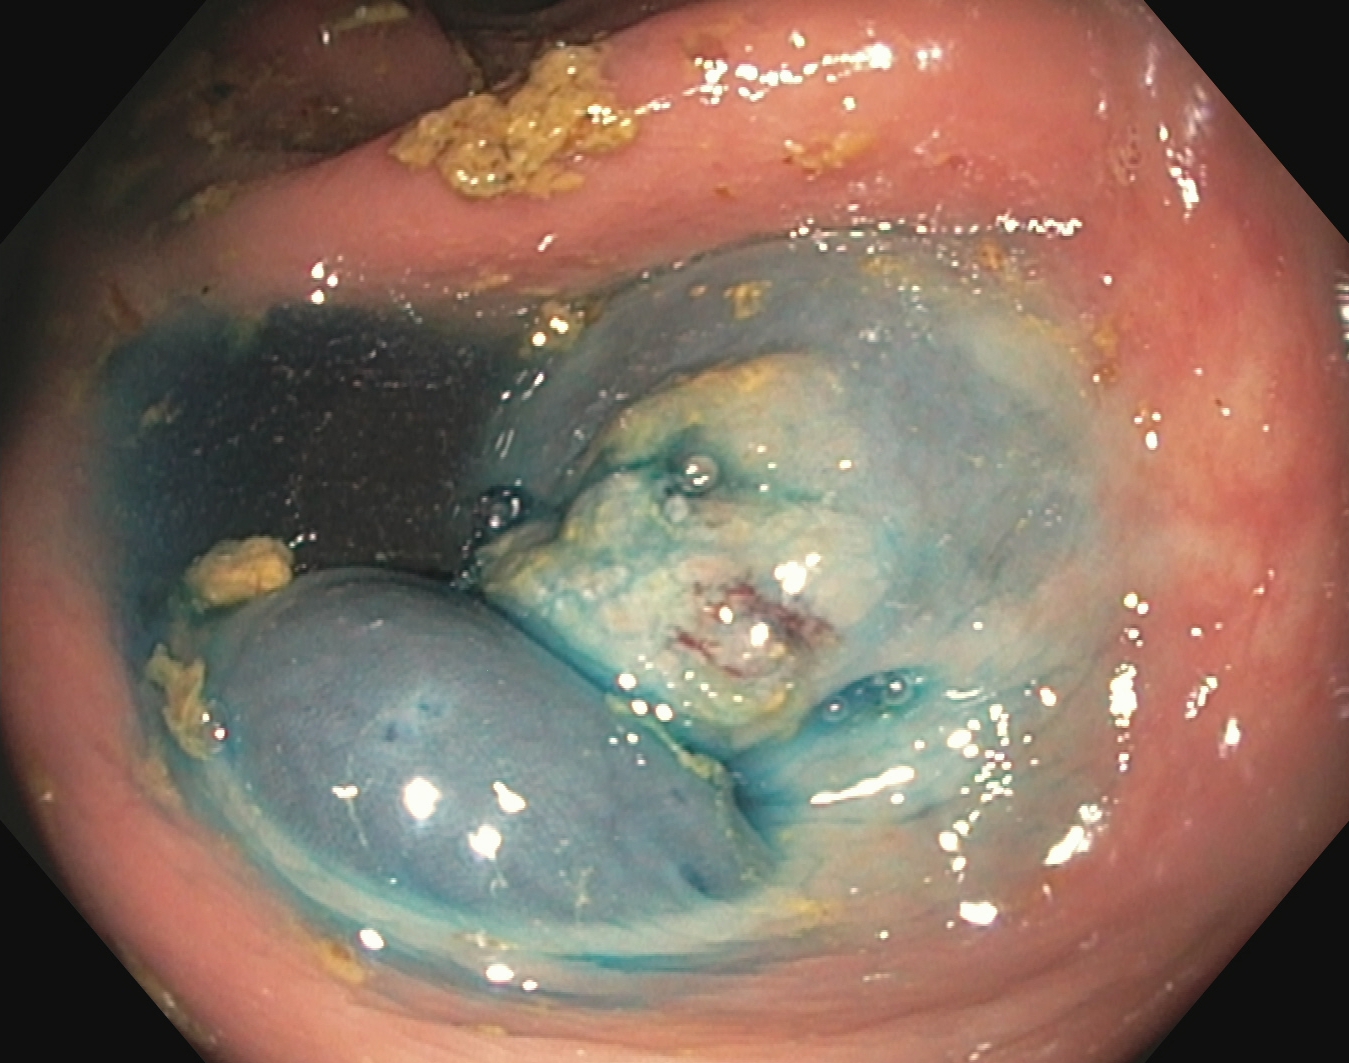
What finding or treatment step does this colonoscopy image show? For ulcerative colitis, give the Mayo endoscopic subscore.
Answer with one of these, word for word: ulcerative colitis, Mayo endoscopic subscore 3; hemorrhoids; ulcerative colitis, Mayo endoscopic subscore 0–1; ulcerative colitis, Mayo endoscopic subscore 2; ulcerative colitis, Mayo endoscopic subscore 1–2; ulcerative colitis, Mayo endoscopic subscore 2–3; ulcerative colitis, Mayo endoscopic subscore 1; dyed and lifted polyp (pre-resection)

dyed and lifted polyp (pre-resection)